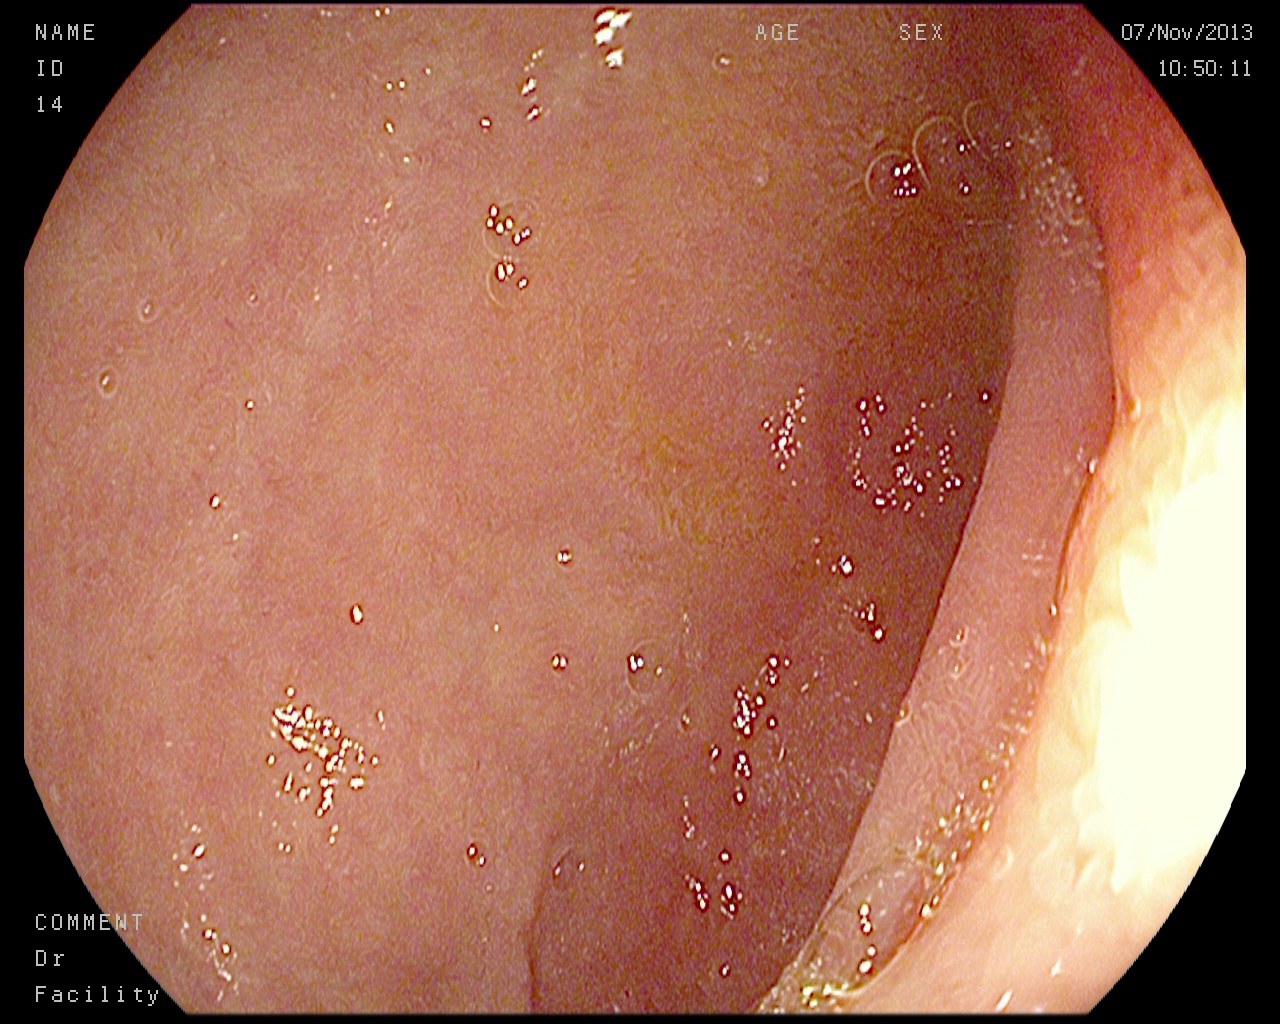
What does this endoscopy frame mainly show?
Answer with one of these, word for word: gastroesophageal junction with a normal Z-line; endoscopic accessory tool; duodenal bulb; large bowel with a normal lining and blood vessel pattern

duodenal bulb